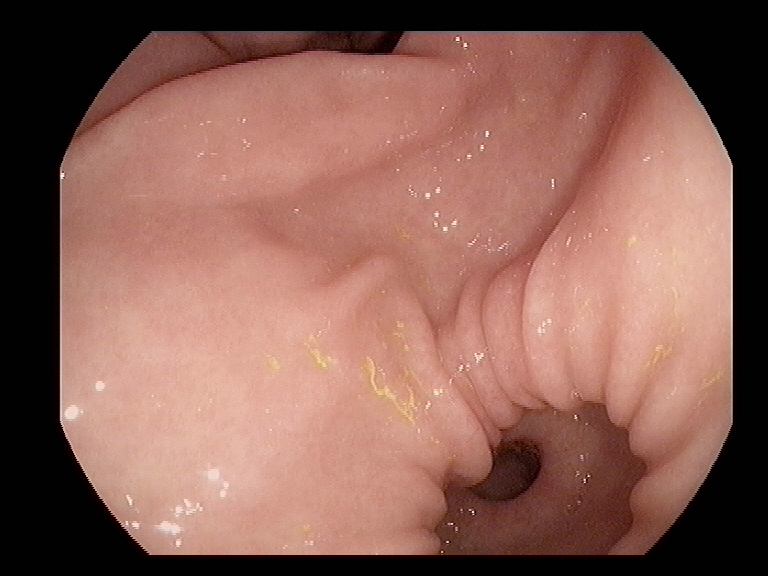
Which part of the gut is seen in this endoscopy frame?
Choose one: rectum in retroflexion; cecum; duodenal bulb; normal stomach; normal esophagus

normal stomach